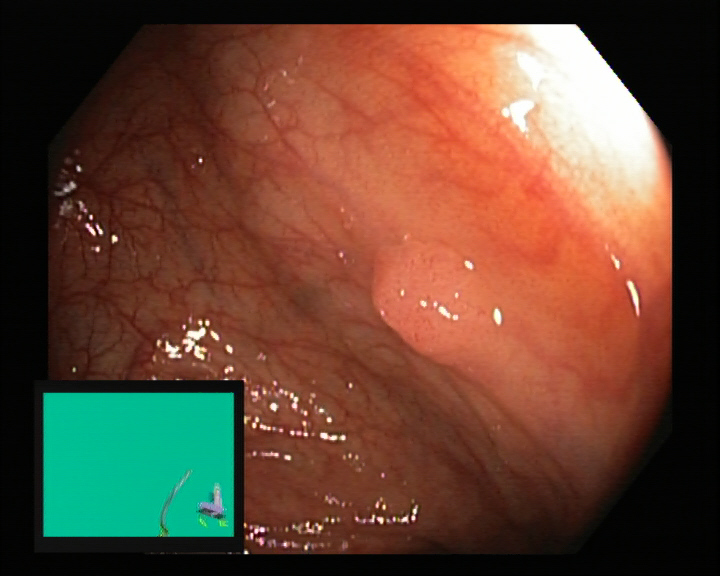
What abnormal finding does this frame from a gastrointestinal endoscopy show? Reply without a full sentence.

colon polyp